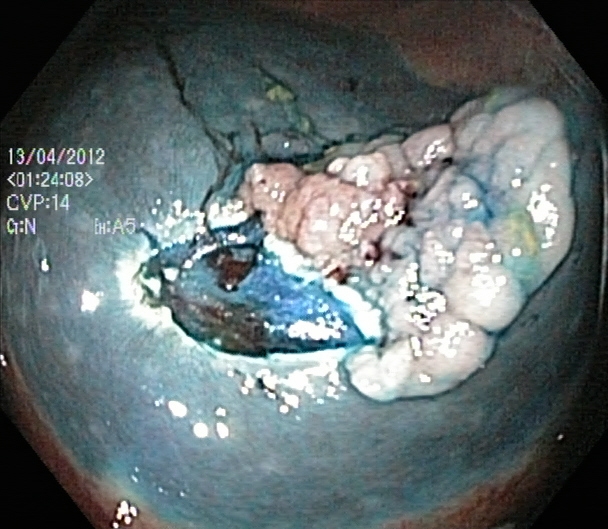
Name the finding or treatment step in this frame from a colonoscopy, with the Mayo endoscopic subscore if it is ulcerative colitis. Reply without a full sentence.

dyed and lifted polyp (pre-resection)